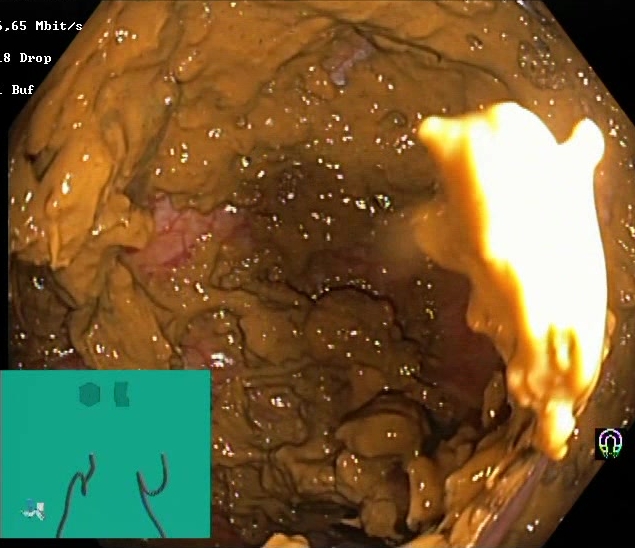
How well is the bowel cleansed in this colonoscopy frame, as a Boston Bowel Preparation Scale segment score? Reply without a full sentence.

Boston Bowel Preparation Scale score 0–1 (inadequate preparation)